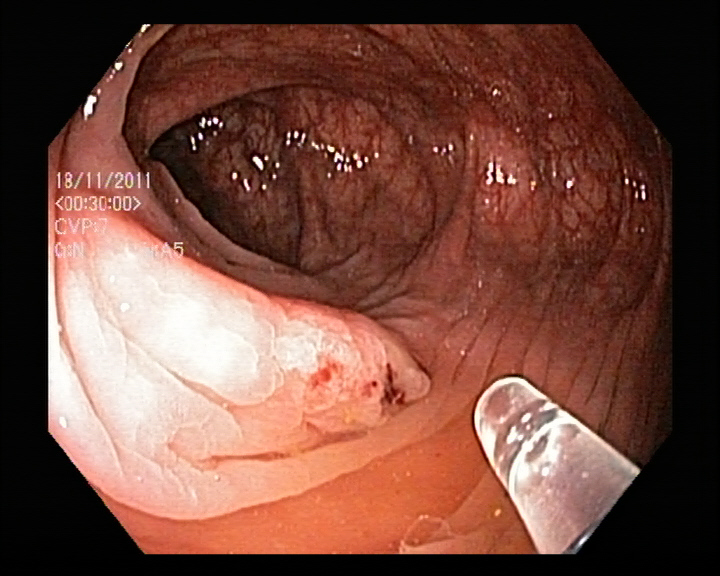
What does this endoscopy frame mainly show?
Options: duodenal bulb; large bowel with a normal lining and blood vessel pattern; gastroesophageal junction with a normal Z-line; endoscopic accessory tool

endoscopic accessory tool